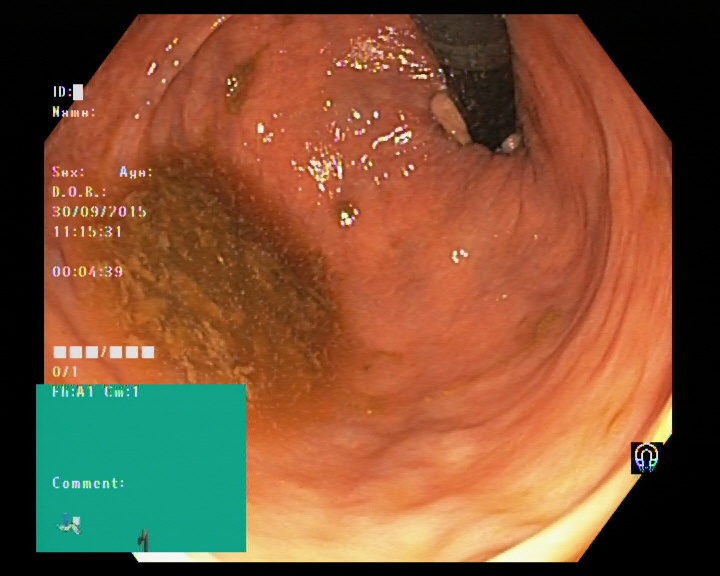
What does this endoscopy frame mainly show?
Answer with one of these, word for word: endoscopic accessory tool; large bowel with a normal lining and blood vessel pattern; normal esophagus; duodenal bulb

large bowel with a normal lining and blood vessel pattern